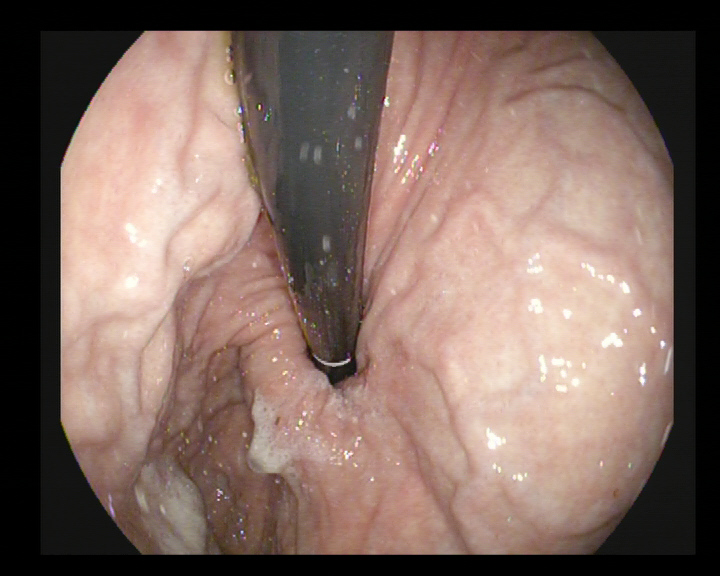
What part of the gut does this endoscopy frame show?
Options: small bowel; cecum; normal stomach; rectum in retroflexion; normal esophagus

normal stomach